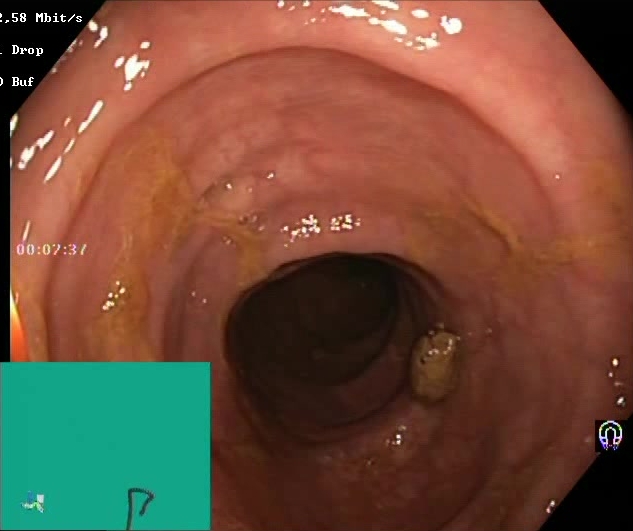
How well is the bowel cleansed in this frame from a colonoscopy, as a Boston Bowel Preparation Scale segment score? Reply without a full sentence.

Boston Bowel Preparation Scale score 2–3 (adequate preparation)